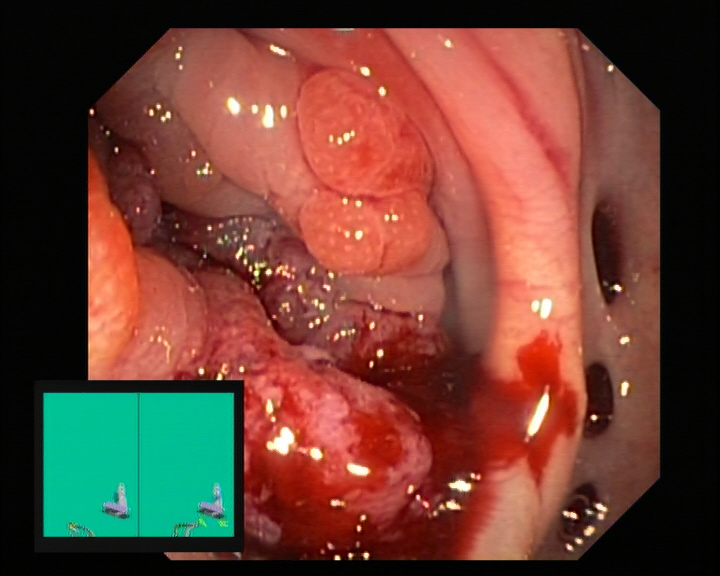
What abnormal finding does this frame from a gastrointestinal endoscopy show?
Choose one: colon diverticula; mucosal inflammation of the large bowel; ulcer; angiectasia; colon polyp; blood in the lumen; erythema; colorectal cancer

colon polyp